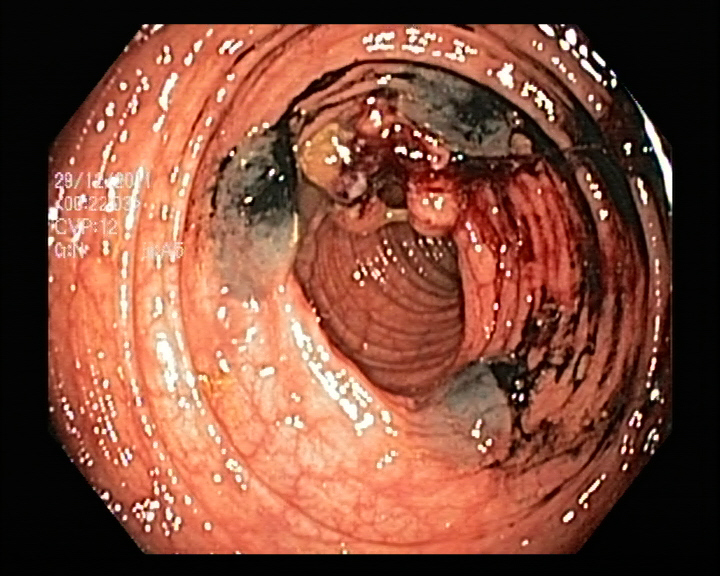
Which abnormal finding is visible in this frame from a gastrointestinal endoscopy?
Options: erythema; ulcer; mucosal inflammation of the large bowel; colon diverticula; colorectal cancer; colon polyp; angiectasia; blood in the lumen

colorectal cancer